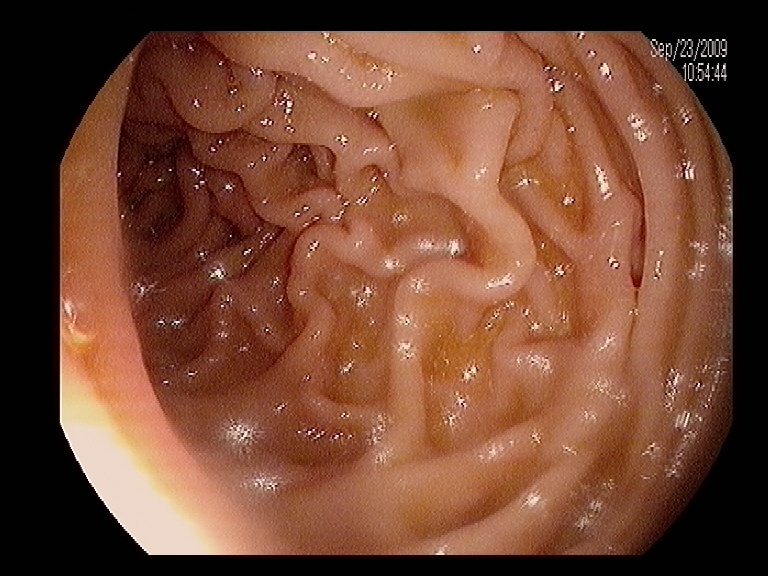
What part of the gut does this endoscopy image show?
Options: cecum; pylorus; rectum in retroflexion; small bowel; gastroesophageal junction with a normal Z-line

small bowel